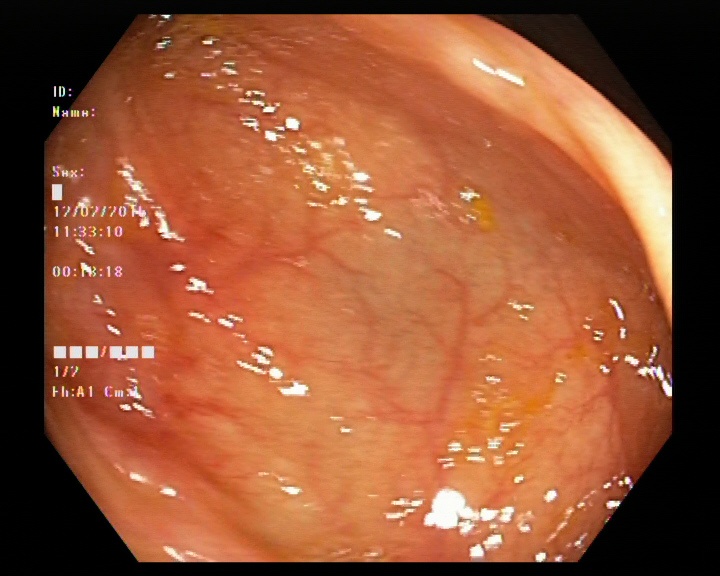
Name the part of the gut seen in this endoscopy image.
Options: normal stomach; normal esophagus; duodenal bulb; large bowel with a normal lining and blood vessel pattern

large bowel with a normal lining and blood vessel pattern